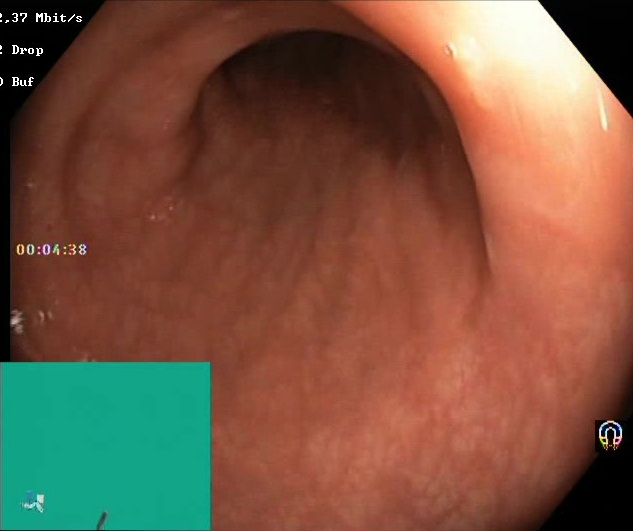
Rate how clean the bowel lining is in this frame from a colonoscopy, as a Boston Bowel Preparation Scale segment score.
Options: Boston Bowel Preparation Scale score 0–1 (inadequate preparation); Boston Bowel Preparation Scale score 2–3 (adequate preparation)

Boston Bowel Preparation Scale score 2–3 (adequate preparation)